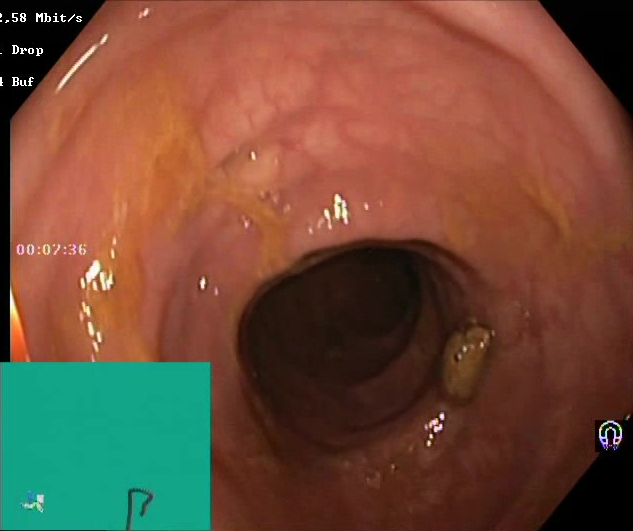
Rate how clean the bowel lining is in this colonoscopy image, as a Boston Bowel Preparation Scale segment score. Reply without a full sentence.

Boston Bowel Preparation Scale score 2–3 (adequate preparation)